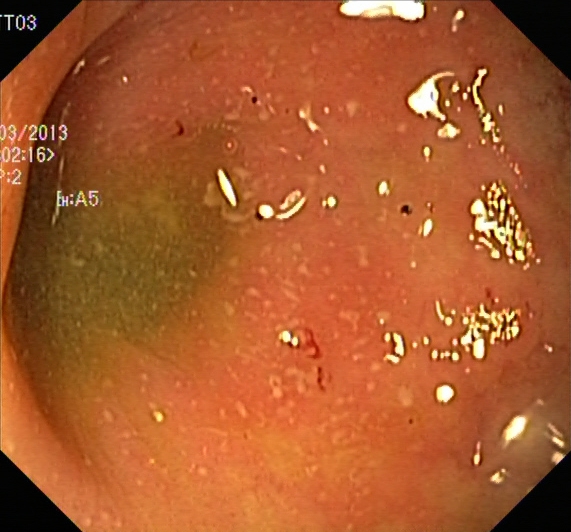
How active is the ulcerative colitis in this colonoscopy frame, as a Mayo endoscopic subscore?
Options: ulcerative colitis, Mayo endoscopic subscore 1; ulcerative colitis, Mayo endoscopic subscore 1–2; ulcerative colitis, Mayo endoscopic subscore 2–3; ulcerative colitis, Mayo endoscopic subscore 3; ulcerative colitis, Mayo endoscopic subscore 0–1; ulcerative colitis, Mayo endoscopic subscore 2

ulcerative colitis, Mayo endoscopic subscore 2